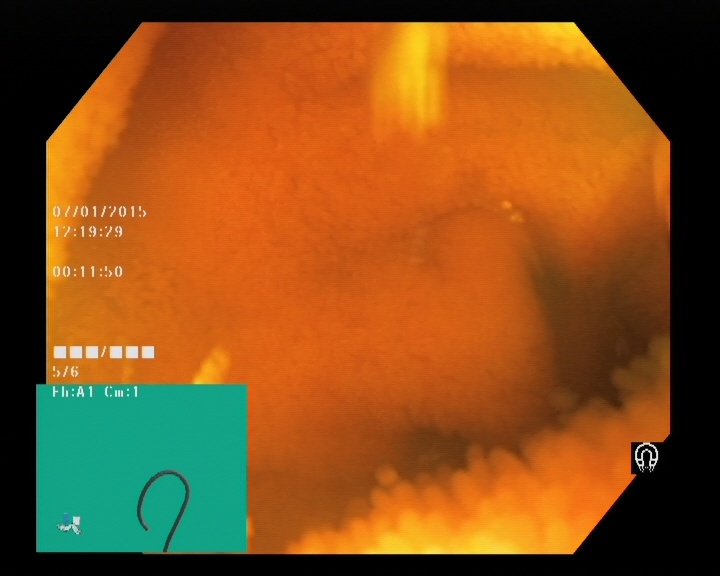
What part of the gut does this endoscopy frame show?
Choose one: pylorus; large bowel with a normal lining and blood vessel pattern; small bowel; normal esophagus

small bowel